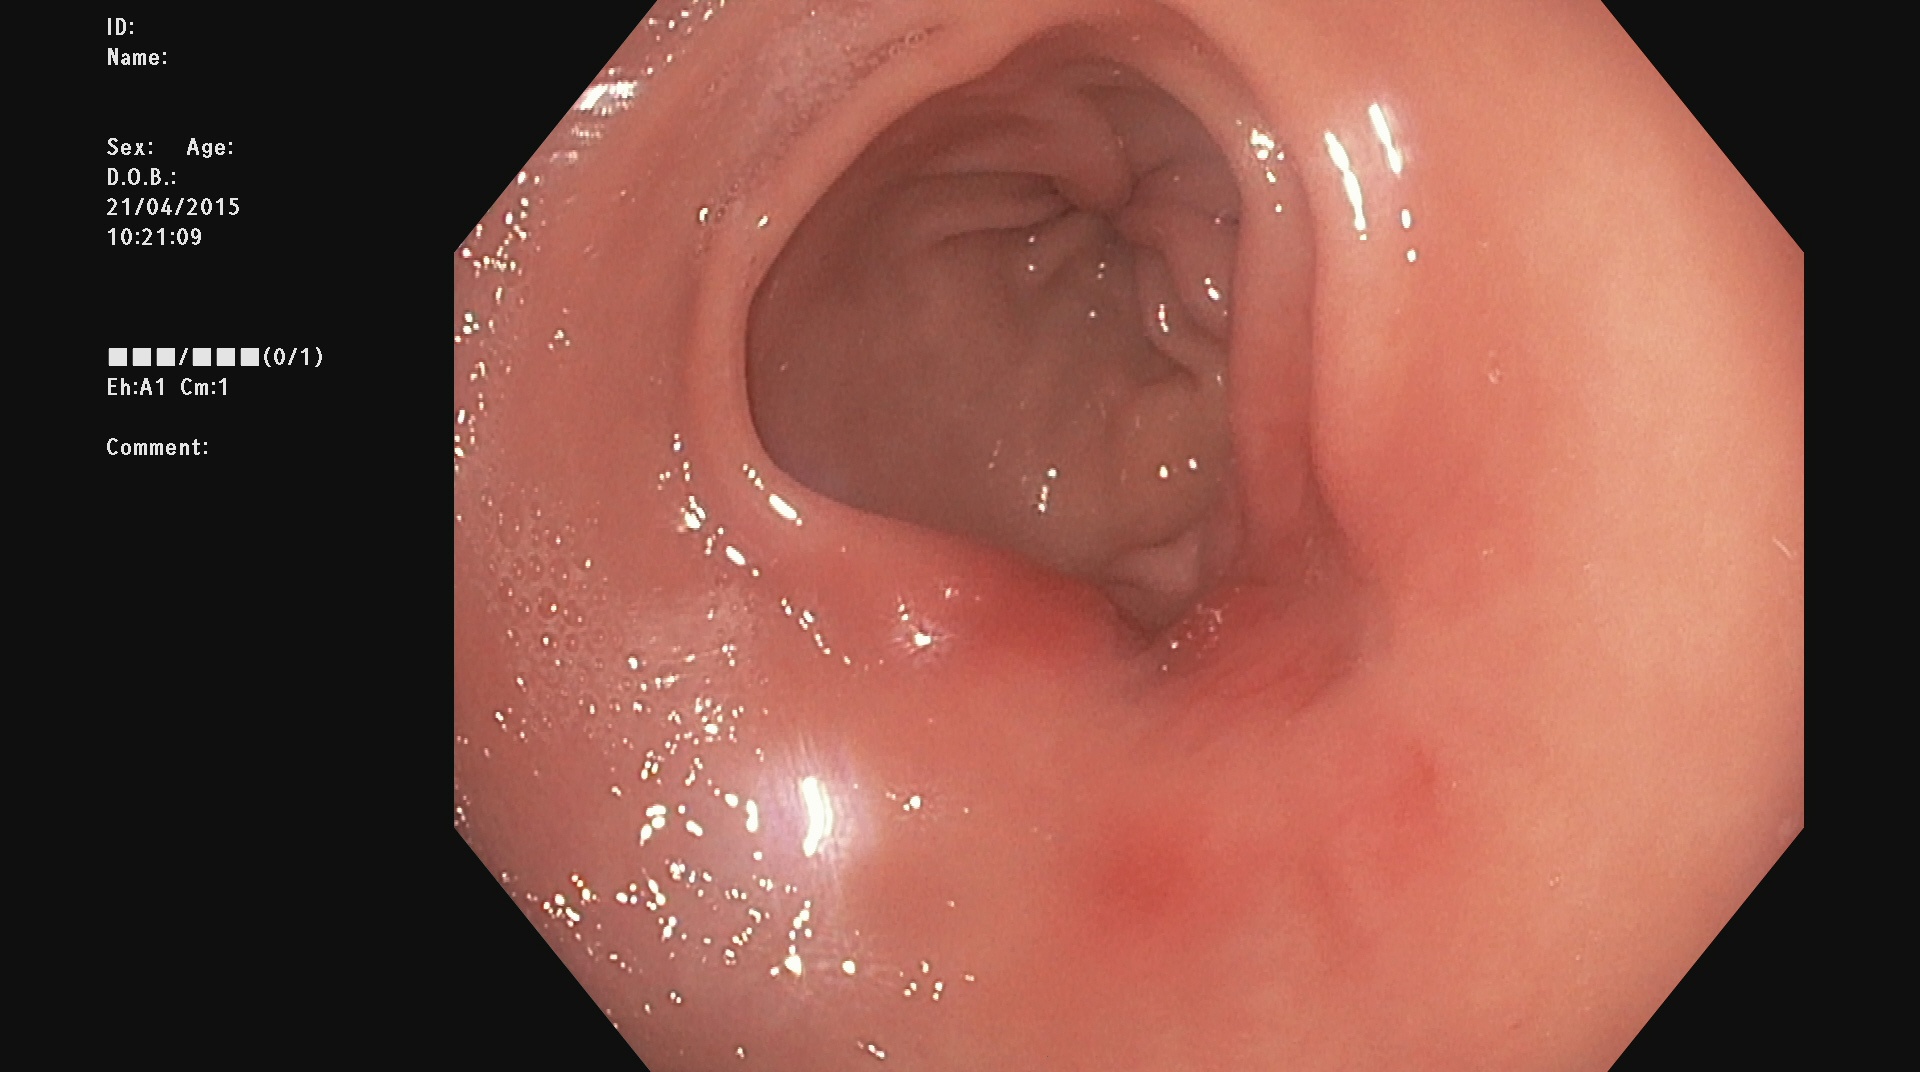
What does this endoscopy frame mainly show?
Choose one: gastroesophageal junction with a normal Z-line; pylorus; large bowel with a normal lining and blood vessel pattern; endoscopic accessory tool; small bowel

pylorus